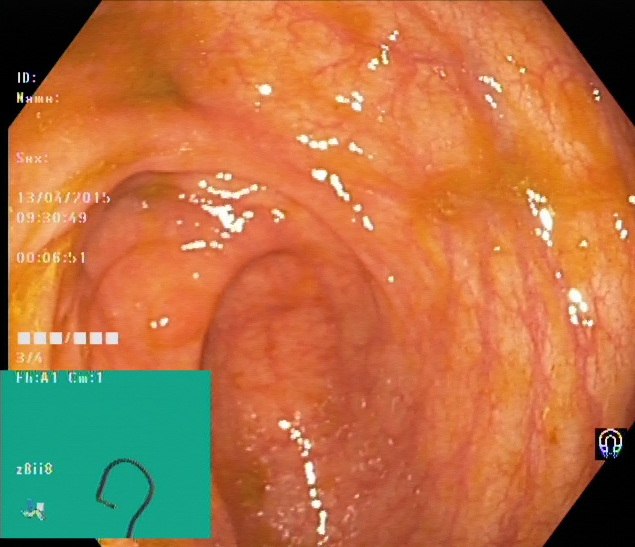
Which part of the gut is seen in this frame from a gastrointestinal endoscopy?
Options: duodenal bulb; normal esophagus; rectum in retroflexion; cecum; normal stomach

cecum